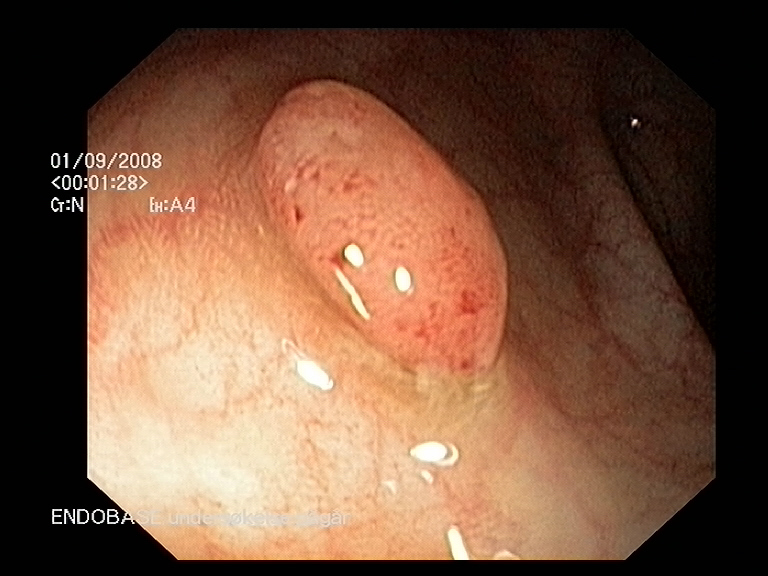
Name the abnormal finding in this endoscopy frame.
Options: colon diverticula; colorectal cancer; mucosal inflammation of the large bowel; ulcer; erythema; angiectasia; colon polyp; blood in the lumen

colon polyp